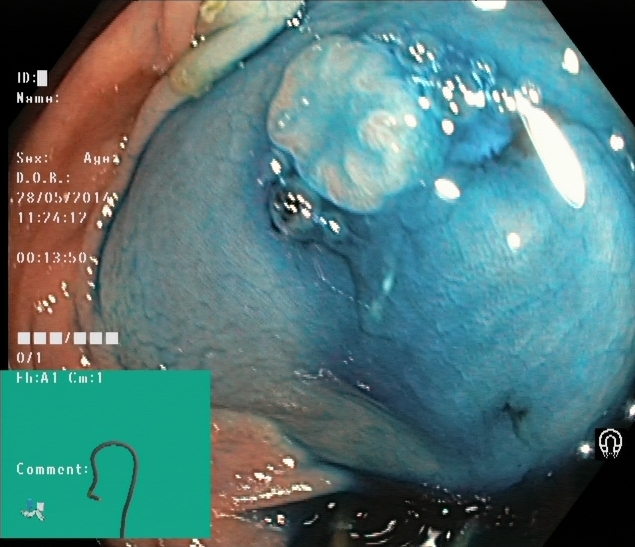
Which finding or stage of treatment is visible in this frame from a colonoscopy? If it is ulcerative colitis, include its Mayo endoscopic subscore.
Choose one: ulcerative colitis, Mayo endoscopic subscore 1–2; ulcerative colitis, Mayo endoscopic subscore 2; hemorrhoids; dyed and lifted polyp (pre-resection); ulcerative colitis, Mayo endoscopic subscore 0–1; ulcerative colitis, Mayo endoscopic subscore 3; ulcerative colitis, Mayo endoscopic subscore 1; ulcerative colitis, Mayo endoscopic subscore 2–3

dyed and lifted polyp (pre-resection)